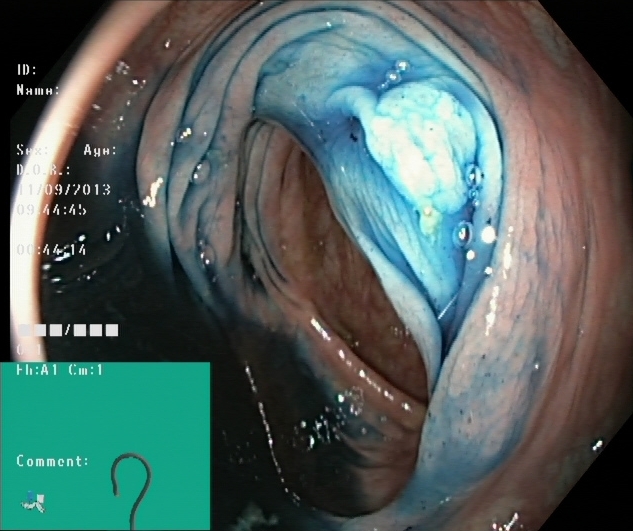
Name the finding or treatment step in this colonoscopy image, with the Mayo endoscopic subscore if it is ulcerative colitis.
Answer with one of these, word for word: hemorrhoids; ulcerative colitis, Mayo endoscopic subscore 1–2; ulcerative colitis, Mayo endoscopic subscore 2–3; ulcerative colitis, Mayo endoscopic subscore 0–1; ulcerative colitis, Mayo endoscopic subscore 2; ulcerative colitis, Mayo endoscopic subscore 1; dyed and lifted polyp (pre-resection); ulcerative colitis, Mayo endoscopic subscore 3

dyed and lifted polyp (pre-resection)